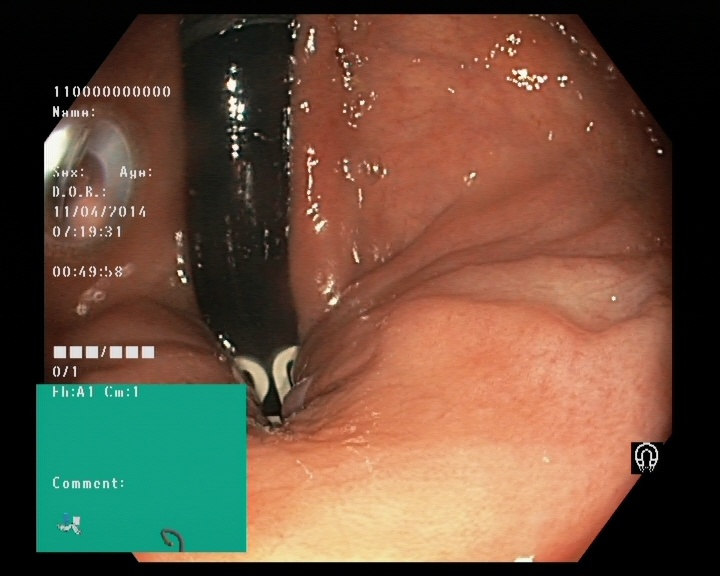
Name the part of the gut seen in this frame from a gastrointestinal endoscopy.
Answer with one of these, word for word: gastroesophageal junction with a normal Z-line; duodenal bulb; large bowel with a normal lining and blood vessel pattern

large bowel with a normal lining and blood vessel pattern